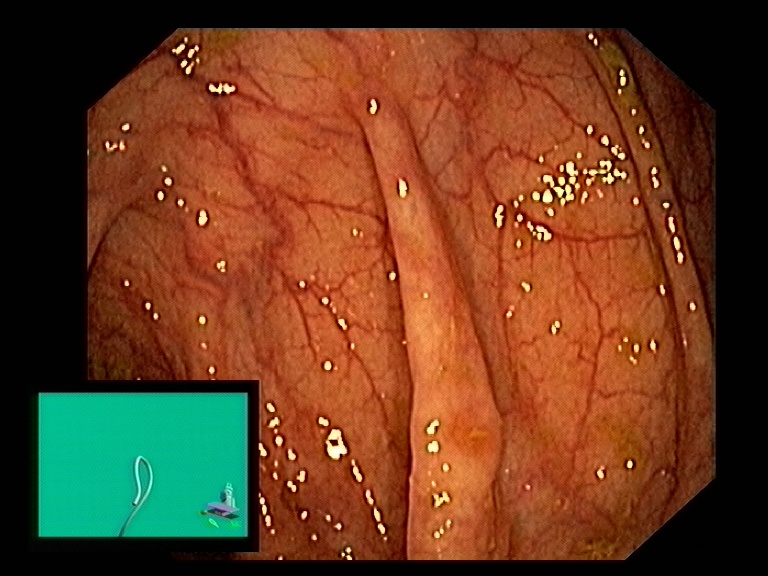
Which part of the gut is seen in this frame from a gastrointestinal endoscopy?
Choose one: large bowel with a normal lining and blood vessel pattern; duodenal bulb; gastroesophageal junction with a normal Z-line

large bowel with a normal lining and blood vessel pattern